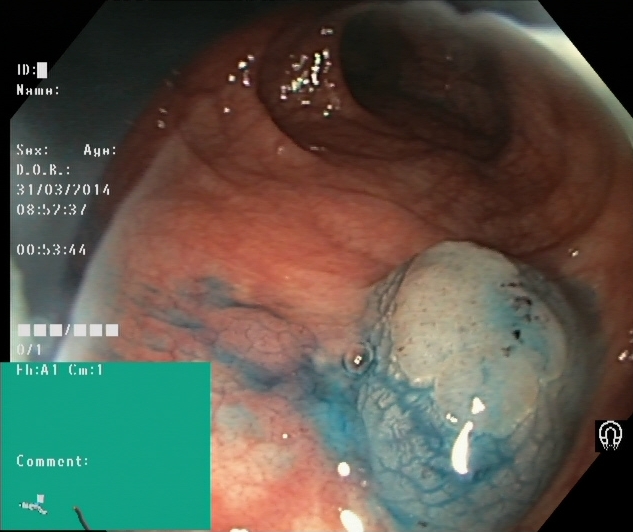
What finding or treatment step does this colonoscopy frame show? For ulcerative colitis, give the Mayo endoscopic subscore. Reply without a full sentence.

dyed and lifted polyp (pre-resection)